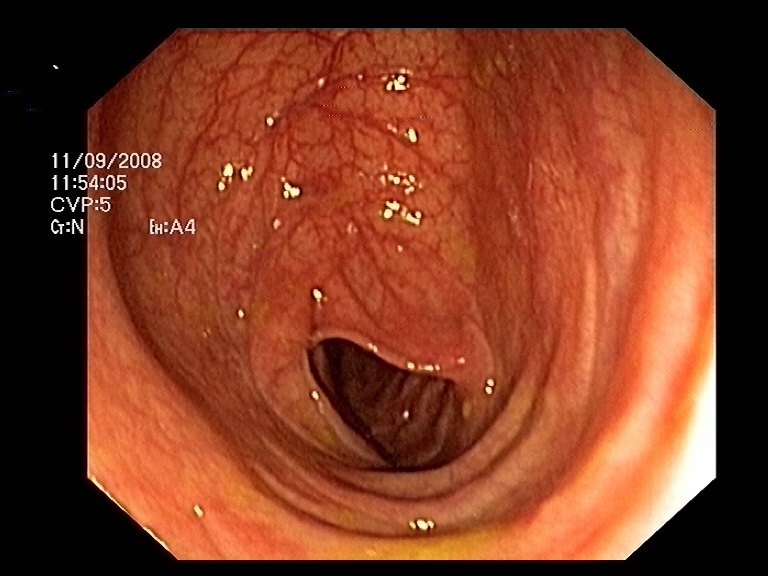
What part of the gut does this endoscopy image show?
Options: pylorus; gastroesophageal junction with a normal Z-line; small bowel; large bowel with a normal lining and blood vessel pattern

large bowel with a normal lining and blood vessel pattern